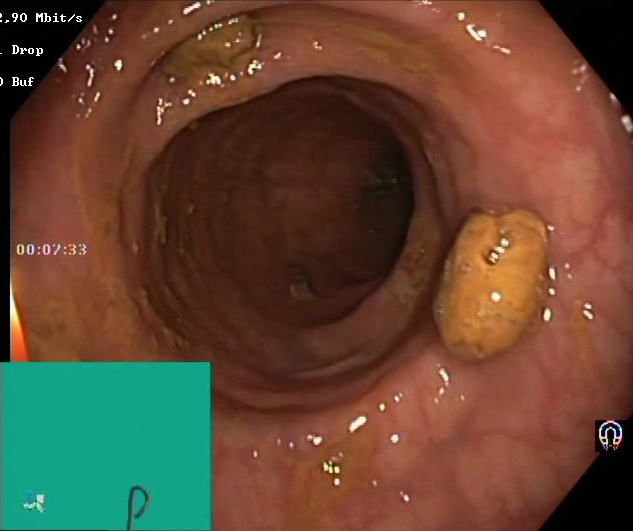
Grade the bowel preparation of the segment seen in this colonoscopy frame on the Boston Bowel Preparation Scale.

Boston Bowel Preparation Scale score 2–3 (adequate preparation)